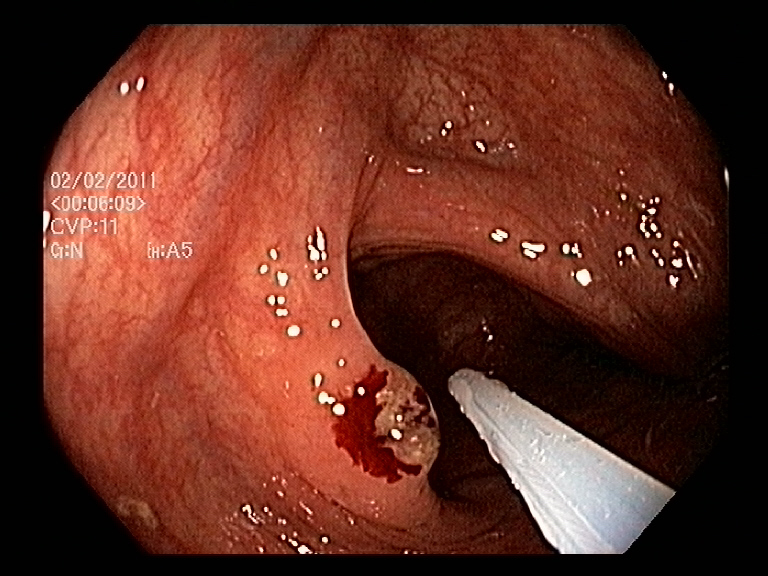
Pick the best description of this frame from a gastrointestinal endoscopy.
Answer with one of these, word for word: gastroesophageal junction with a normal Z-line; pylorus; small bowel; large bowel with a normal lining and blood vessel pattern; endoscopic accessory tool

endoscopic accessory tool